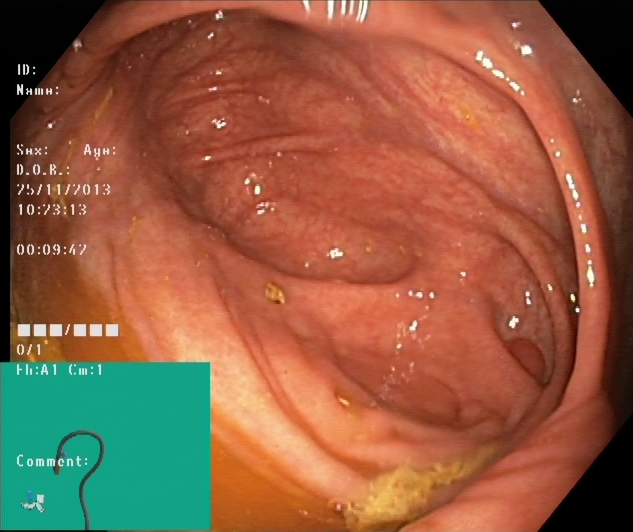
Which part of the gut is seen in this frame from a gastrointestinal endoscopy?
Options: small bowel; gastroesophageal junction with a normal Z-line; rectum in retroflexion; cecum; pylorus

cecum